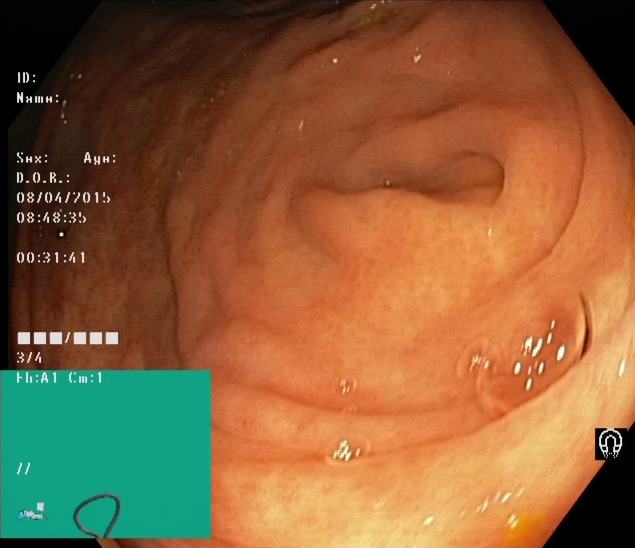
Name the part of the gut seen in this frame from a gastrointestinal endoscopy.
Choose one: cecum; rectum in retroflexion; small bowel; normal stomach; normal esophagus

cecum